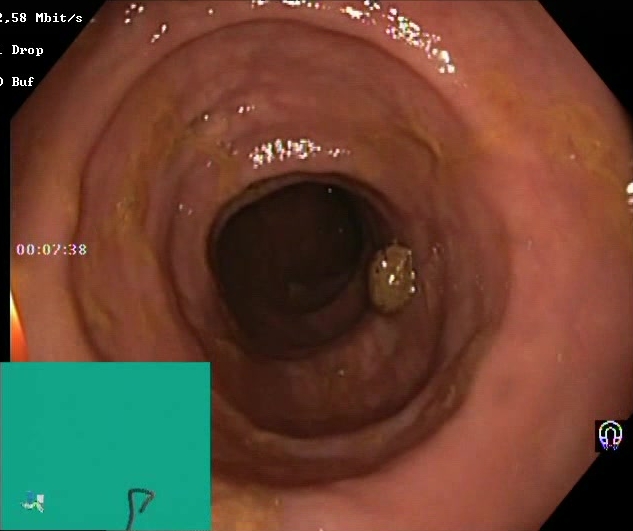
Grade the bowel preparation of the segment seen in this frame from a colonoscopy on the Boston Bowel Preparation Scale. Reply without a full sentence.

Boston Bowel Preparation Scale score 2–3 (adequate preparation)